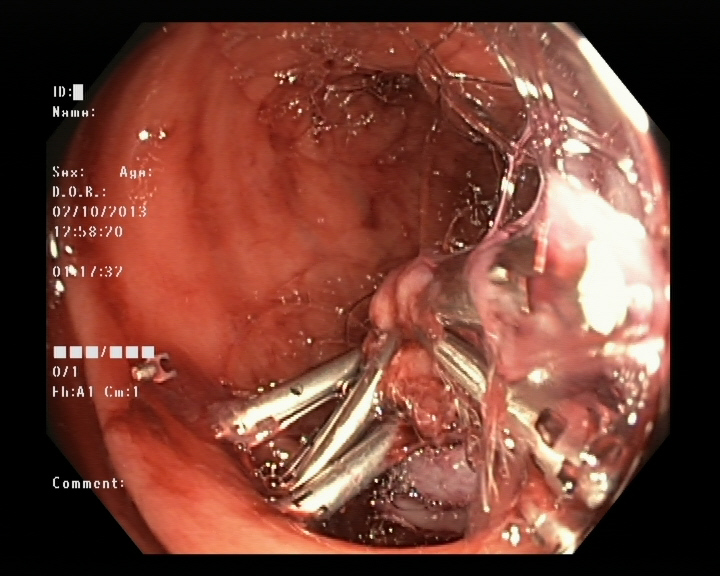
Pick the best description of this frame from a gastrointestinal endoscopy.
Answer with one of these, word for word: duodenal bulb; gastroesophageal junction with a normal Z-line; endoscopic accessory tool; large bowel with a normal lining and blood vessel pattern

endoscopic accessory tool